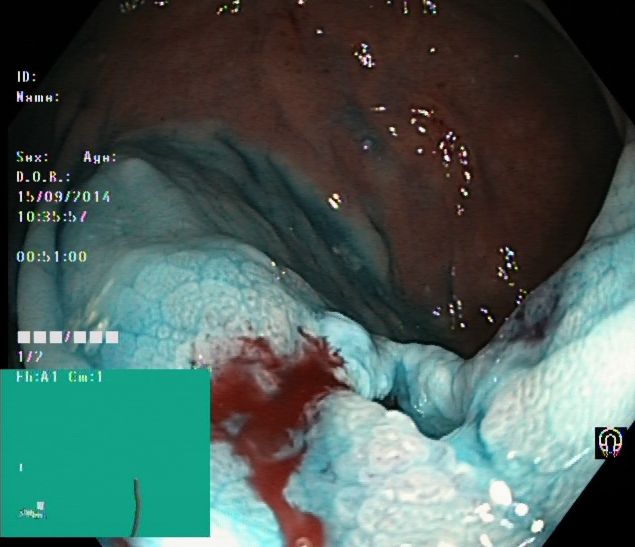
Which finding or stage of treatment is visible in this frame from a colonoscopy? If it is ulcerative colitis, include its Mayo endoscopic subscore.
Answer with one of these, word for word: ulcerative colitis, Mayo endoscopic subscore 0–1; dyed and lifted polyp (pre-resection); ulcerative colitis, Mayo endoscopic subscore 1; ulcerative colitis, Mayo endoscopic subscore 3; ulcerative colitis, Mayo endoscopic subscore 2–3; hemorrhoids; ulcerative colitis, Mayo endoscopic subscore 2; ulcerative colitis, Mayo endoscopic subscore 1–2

dyed and lifted polyp (pre-resection)